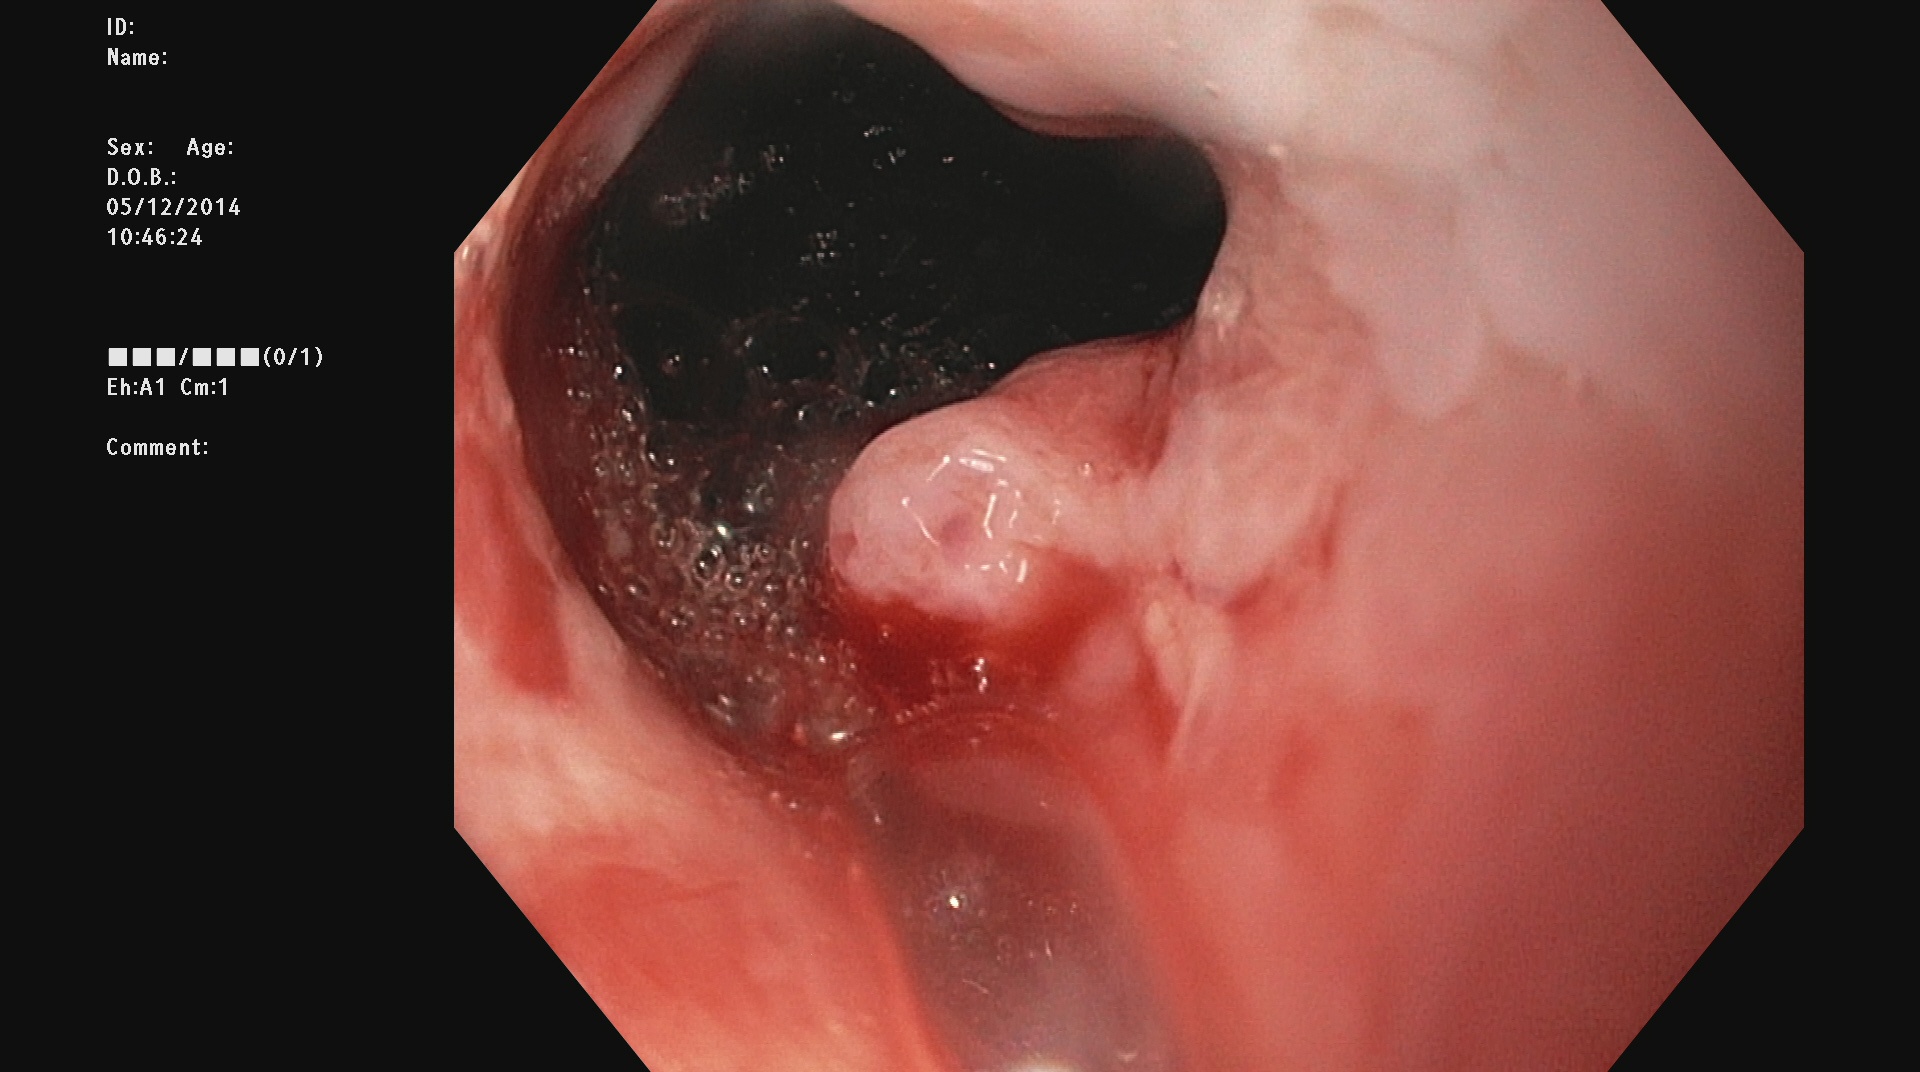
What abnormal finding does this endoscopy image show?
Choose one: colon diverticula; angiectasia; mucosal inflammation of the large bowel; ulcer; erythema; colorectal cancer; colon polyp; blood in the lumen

blood in the lumen